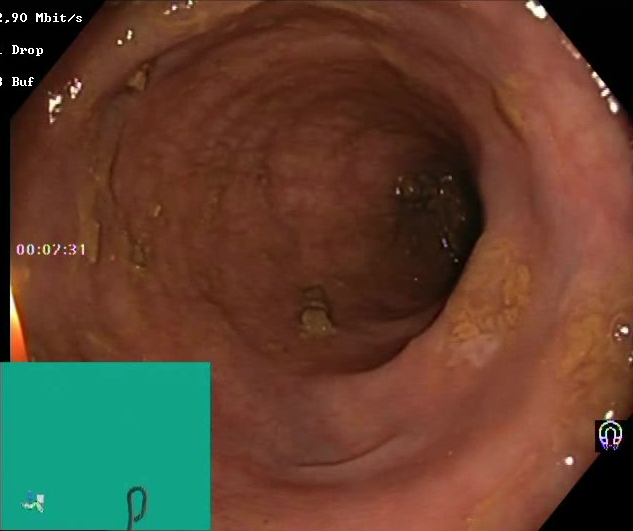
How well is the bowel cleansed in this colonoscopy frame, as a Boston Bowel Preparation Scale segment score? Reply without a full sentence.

Boston Bowel Preparation Scale score 2–3 (adequate preparation)